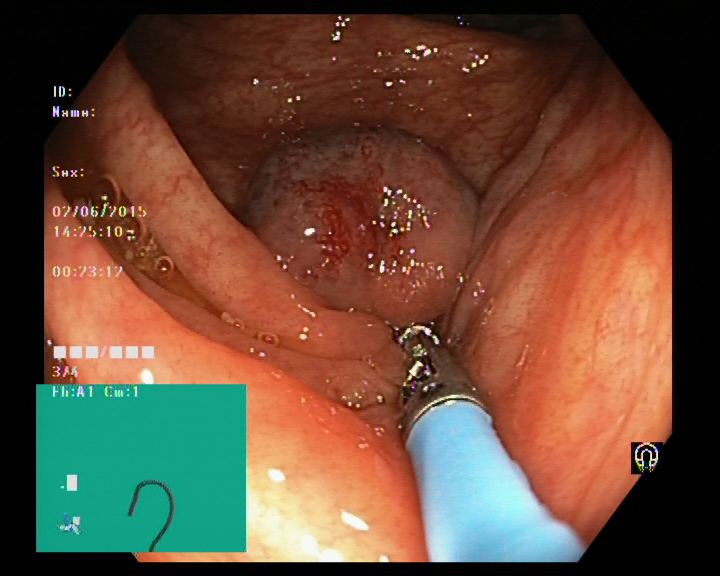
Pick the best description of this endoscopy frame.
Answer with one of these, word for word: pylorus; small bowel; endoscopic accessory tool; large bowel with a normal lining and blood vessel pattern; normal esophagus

endoscopic accessory tool